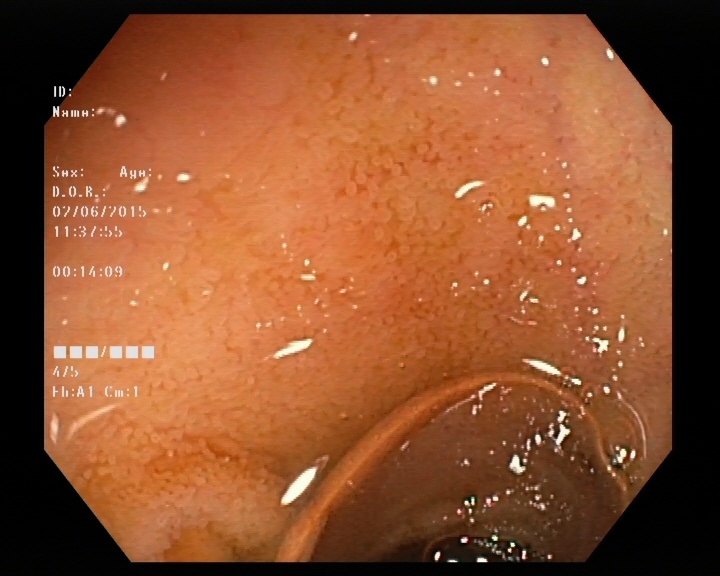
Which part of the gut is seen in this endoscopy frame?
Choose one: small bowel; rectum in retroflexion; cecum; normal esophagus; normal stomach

small bowel